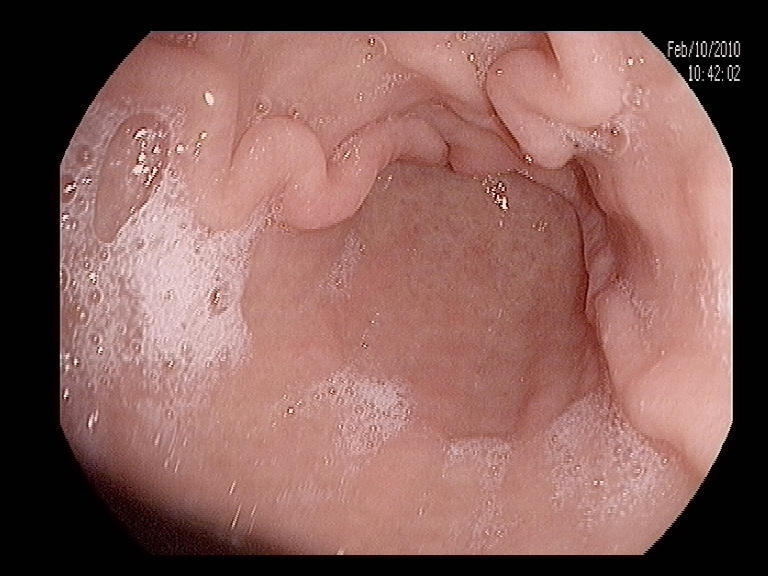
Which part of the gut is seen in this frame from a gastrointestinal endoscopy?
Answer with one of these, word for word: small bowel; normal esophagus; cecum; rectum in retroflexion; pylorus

pylorus